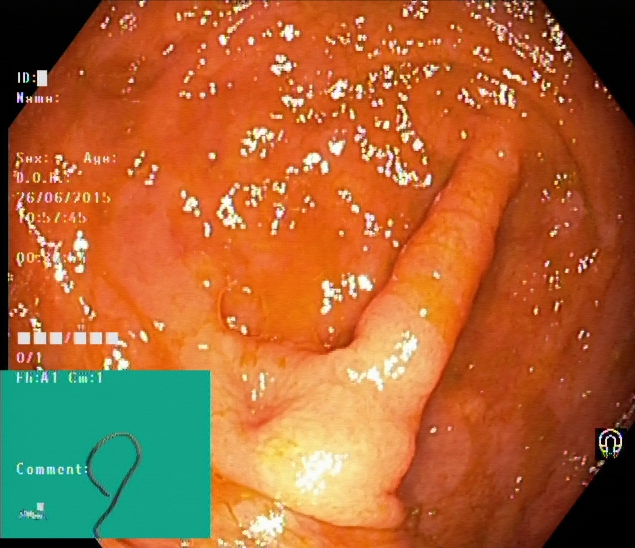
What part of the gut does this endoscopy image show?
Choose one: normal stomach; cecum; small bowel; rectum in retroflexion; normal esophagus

cecum